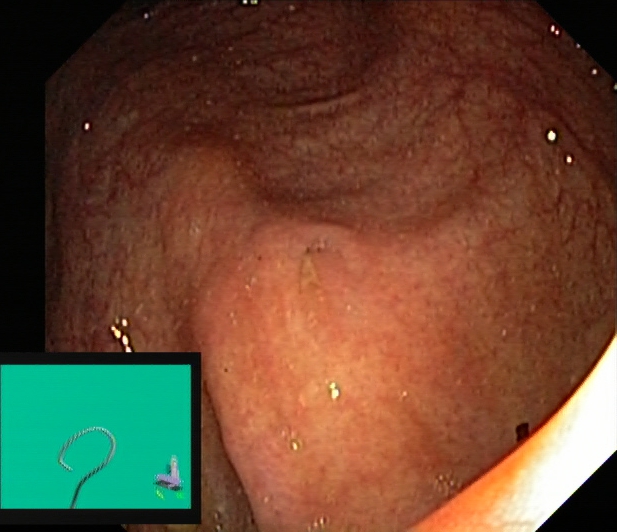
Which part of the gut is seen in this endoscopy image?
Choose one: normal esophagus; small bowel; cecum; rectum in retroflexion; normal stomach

cecum